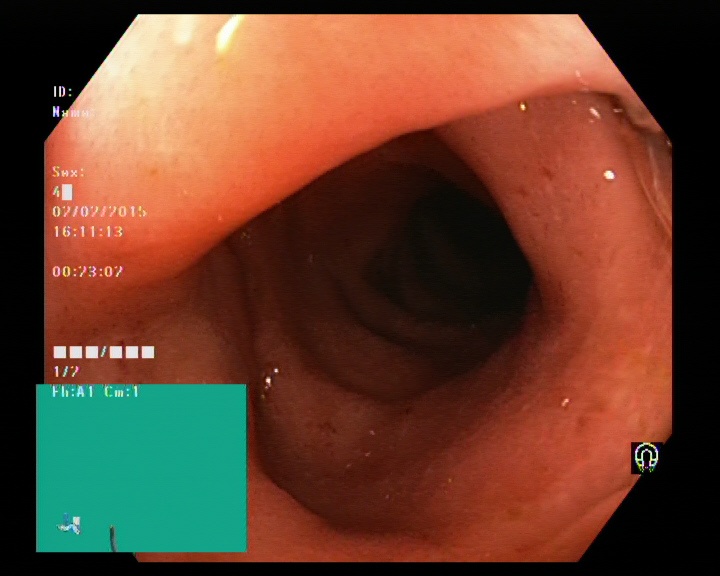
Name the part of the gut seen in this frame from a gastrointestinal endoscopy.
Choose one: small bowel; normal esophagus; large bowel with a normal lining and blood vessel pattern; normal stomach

large bowel with a normal lining and blood vessel pattern